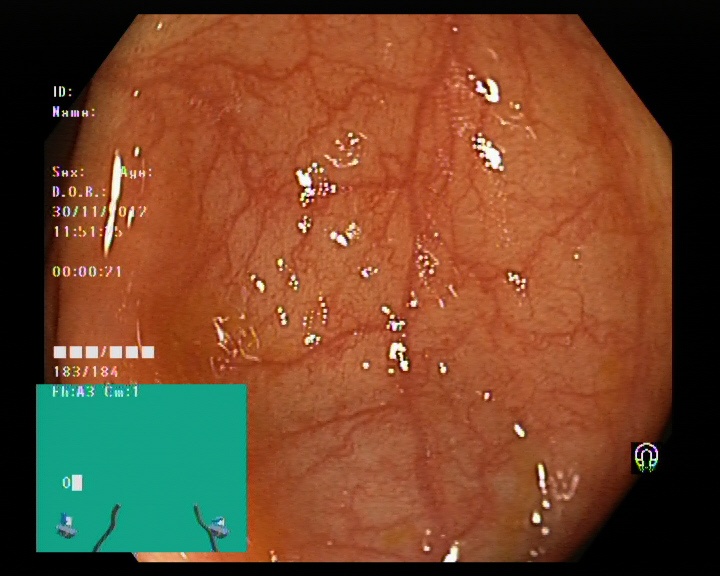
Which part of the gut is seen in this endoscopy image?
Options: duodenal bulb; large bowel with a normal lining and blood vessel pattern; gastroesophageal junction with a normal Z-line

large bowel with a normal lining and blood vessel pattern